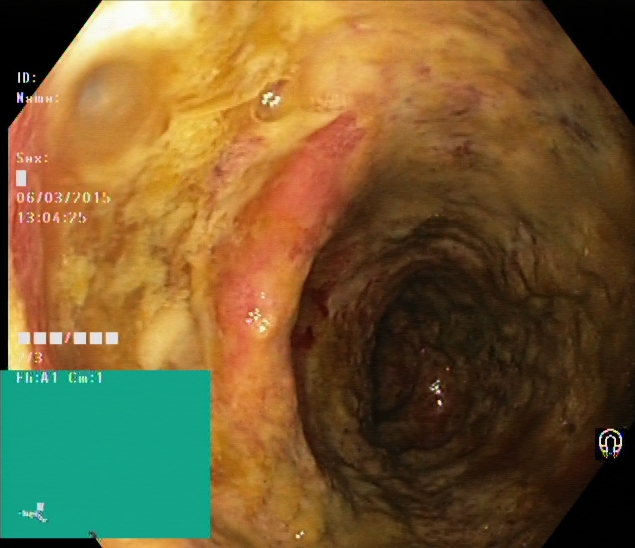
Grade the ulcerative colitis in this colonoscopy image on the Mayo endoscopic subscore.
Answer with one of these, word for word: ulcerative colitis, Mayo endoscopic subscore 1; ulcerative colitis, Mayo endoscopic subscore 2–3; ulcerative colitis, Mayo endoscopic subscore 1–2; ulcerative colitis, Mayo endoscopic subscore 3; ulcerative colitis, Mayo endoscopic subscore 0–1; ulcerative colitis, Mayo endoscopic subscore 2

ulcerative colitis, Mayo endoscopic subscore 3